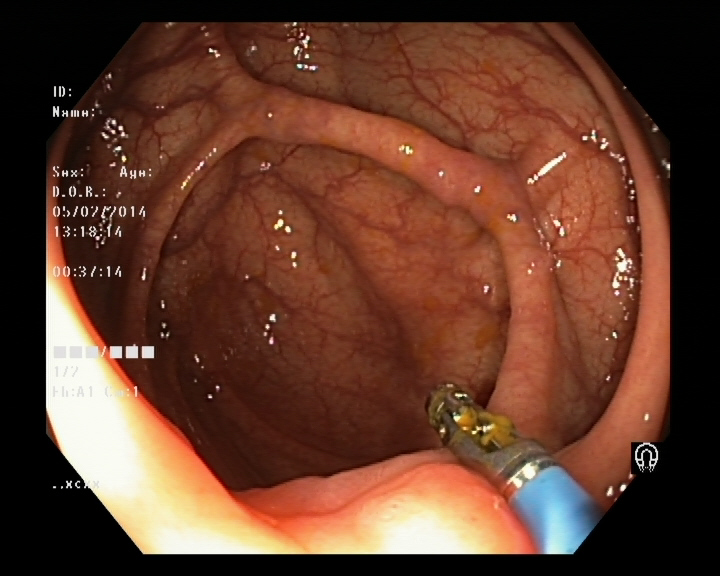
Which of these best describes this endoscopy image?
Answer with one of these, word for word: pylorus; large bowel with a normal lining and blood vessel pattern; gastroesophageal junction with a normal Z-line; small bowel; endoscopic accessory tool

endoscopic accessory tool